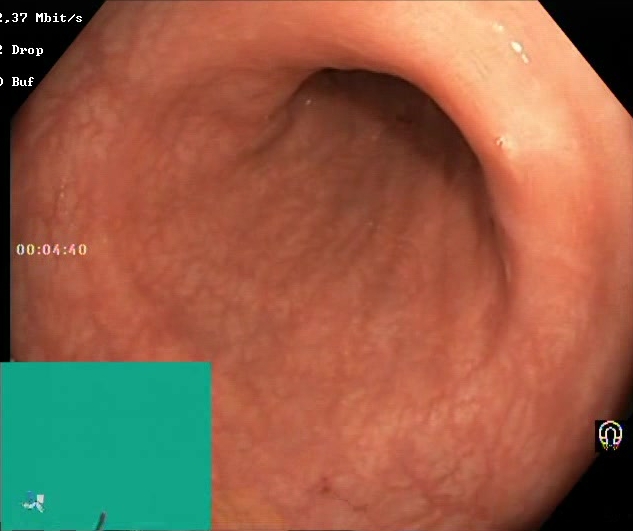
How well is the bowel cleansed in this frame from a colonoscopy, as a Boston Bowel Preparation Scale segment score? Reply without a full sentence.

Boston Bowel Preparation Scale score 2–3 (adequate preparation)